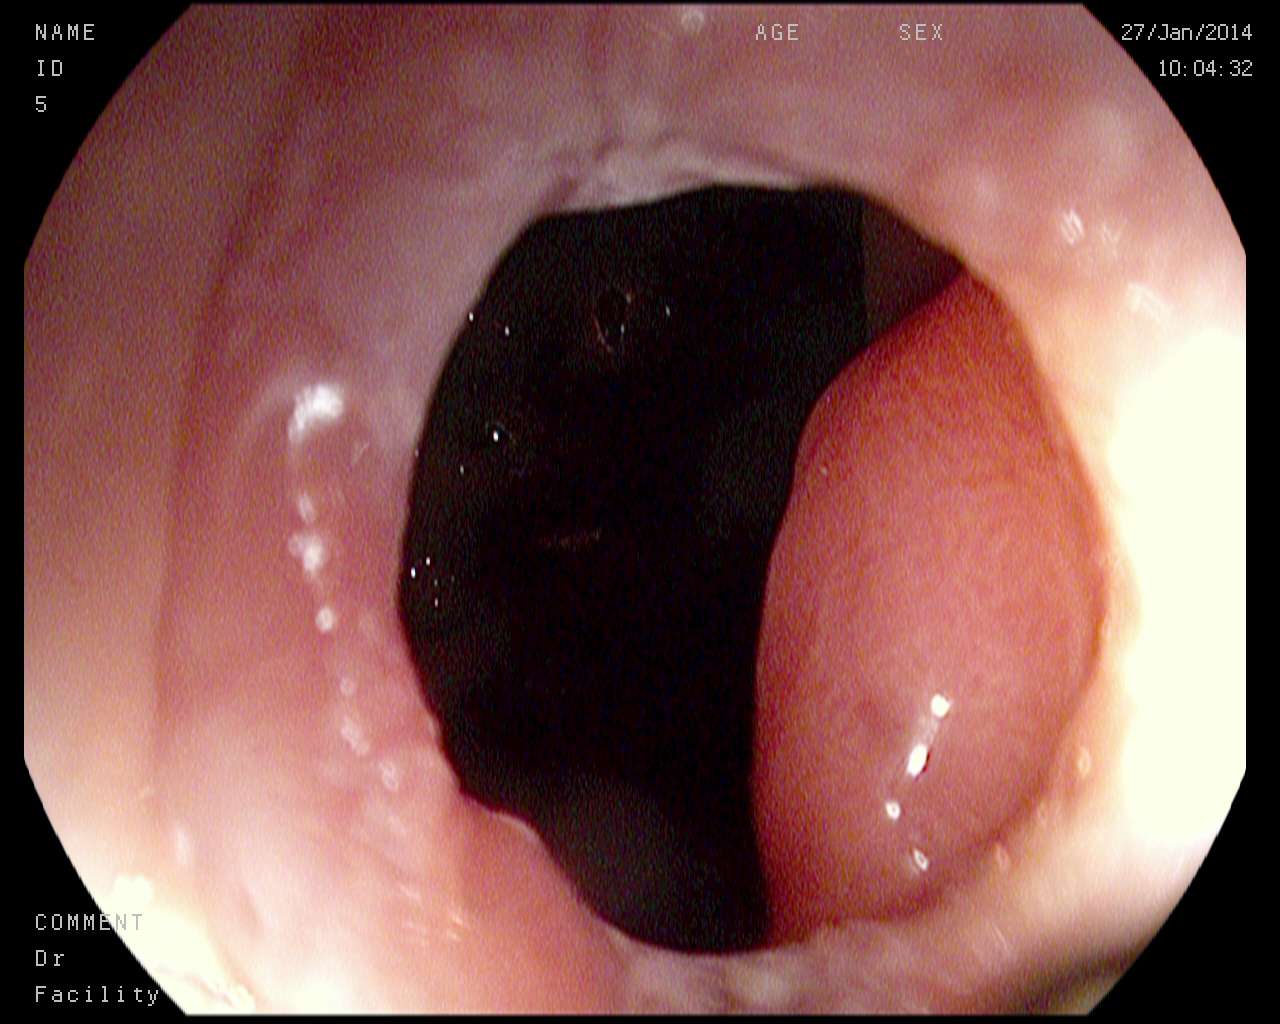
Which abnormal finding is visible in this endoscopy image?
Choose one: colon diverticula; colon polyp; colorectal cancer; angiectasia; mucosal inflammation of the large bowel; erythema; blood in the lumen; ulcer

colon polyp